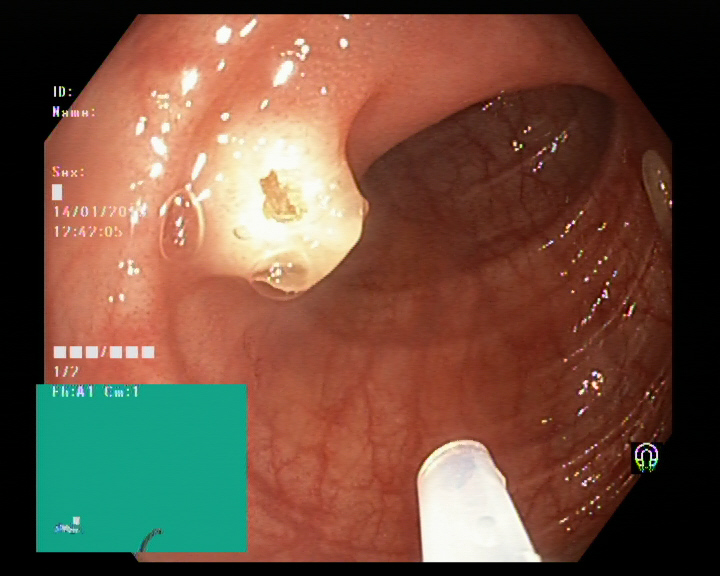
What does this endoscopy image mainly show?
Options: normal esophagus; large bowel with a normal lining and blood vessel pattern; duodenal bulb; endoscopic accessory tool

endoscopic accessory tool